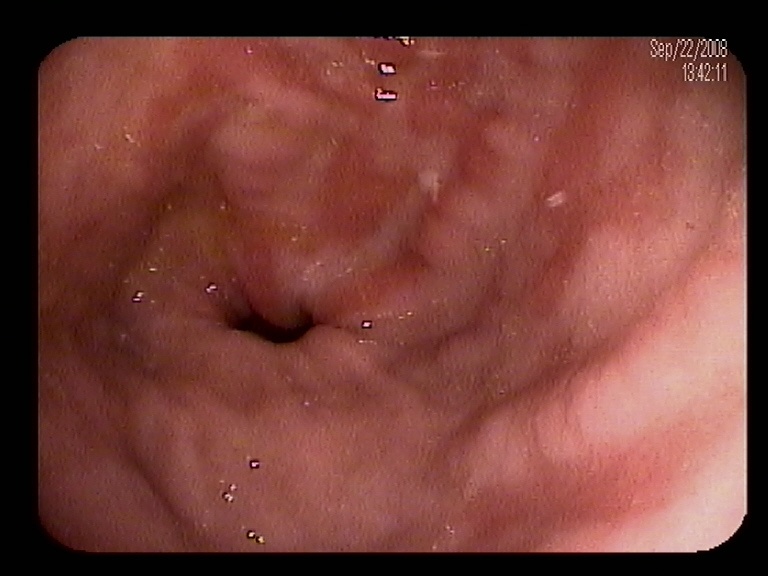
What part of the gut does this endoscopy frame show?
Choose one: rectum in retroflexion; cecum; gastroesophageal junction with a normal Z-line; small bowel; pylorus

pylorus